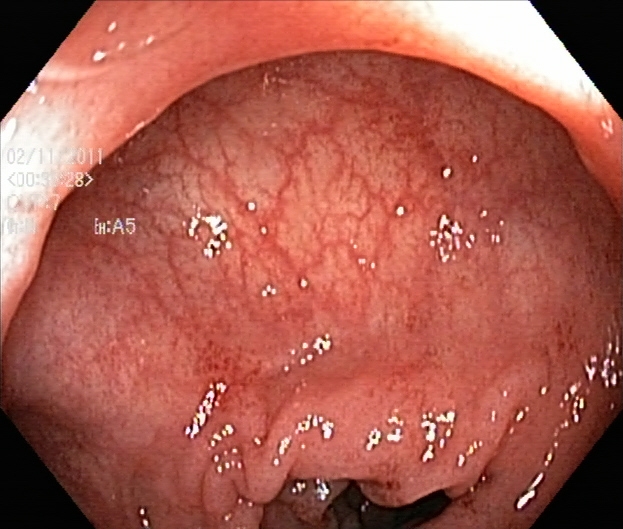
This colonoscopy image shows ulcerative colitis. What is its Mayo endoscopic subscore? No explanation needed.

ulcerative colitis, Mayo endoscopic subscore 0–1